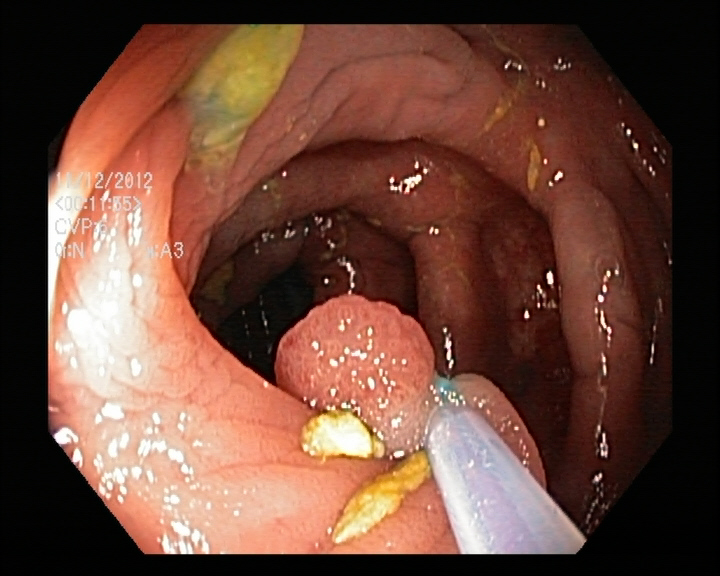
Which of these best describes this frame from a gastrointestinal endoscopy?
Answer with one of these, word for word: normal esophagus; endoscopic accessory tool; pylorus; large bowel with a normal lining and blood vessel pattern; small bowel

endoscopic accessory tool